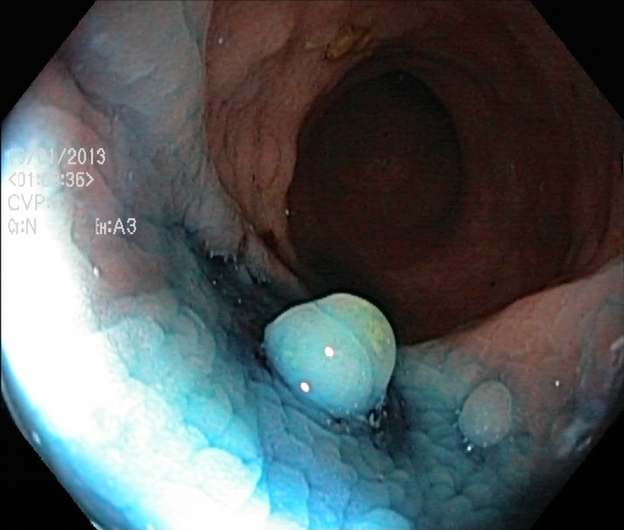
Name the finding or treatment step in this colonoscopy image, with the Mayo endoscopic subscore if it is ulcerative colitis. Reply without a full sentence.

dyed and lifted polyp (pre-resection)